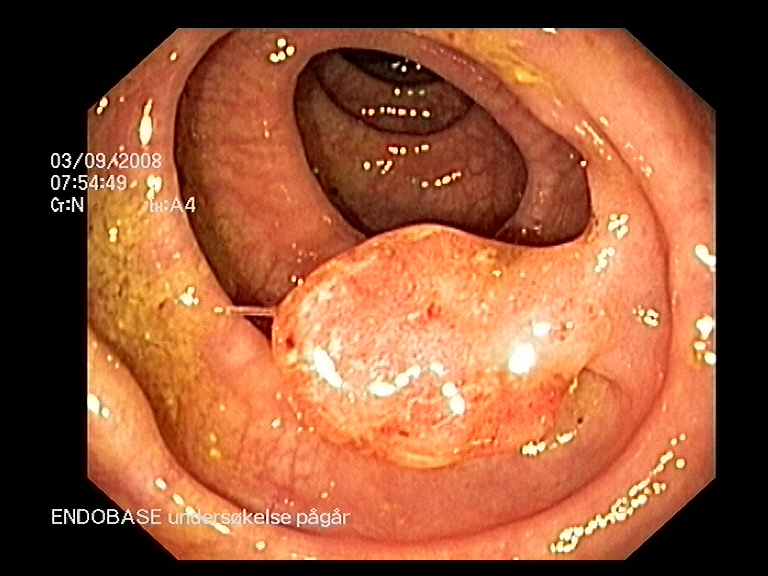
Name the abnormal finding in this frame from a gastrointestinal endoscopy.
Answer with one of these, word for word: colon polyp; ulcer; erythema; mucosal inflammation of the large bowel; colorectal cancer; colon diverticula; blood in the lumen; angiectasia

colon polyp